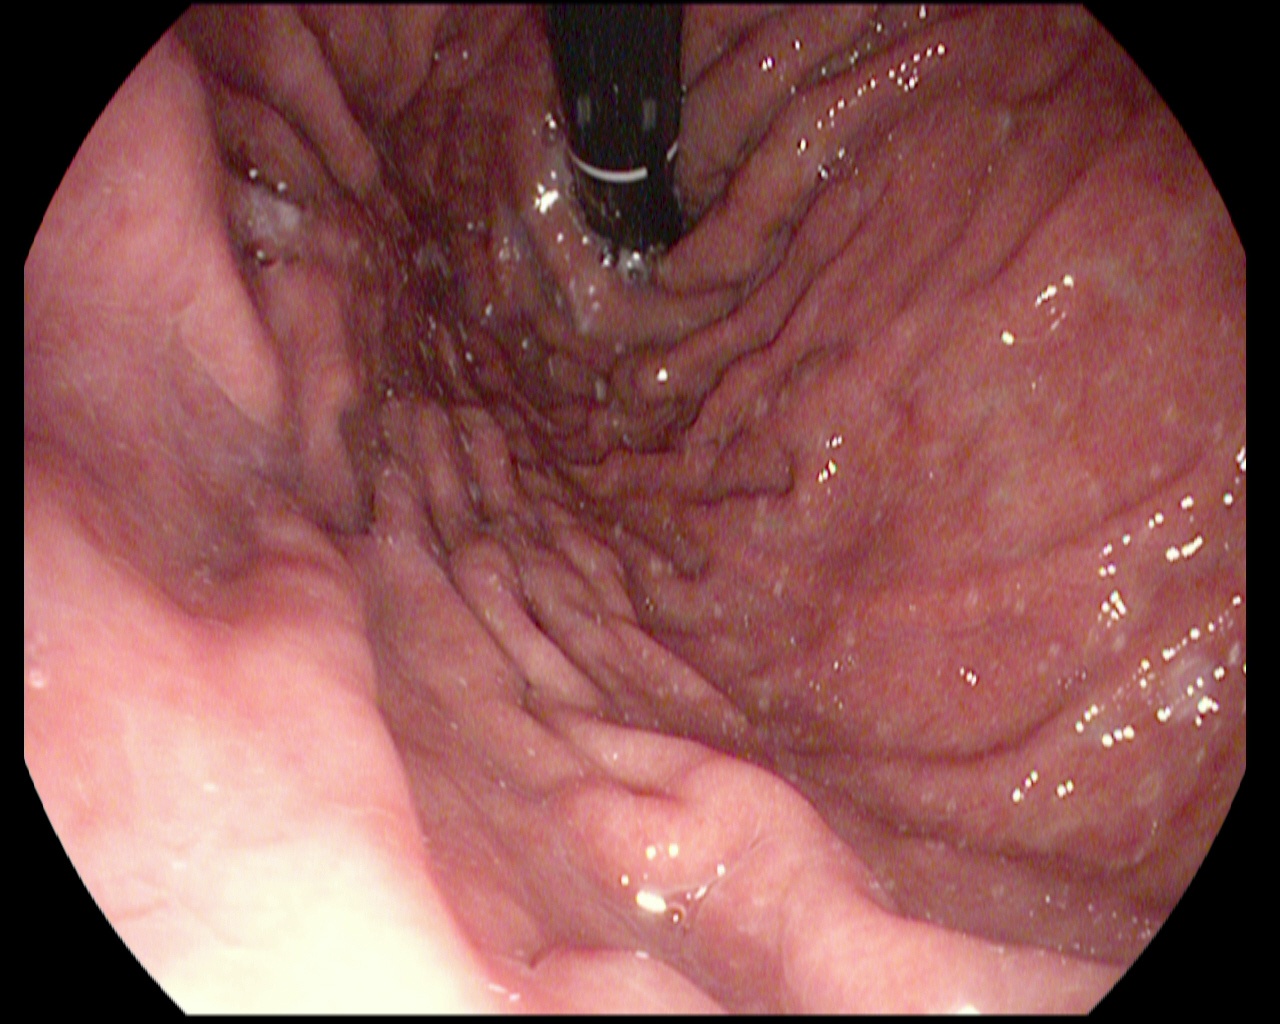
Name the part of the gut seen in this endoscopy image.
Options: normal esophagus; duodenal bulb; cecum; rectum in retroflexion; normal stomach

normal stomach